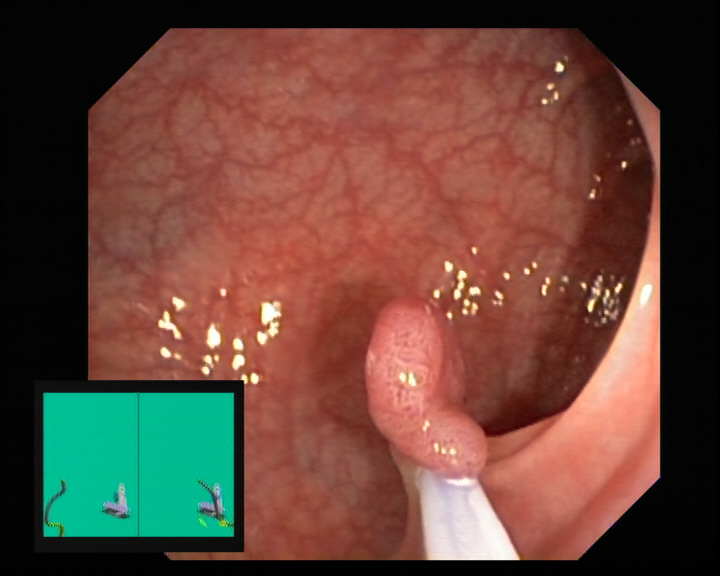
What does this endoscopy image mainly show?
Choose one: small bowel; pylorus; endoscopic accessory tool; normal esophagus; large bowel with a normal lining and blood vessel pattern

endoscopic accessory tool